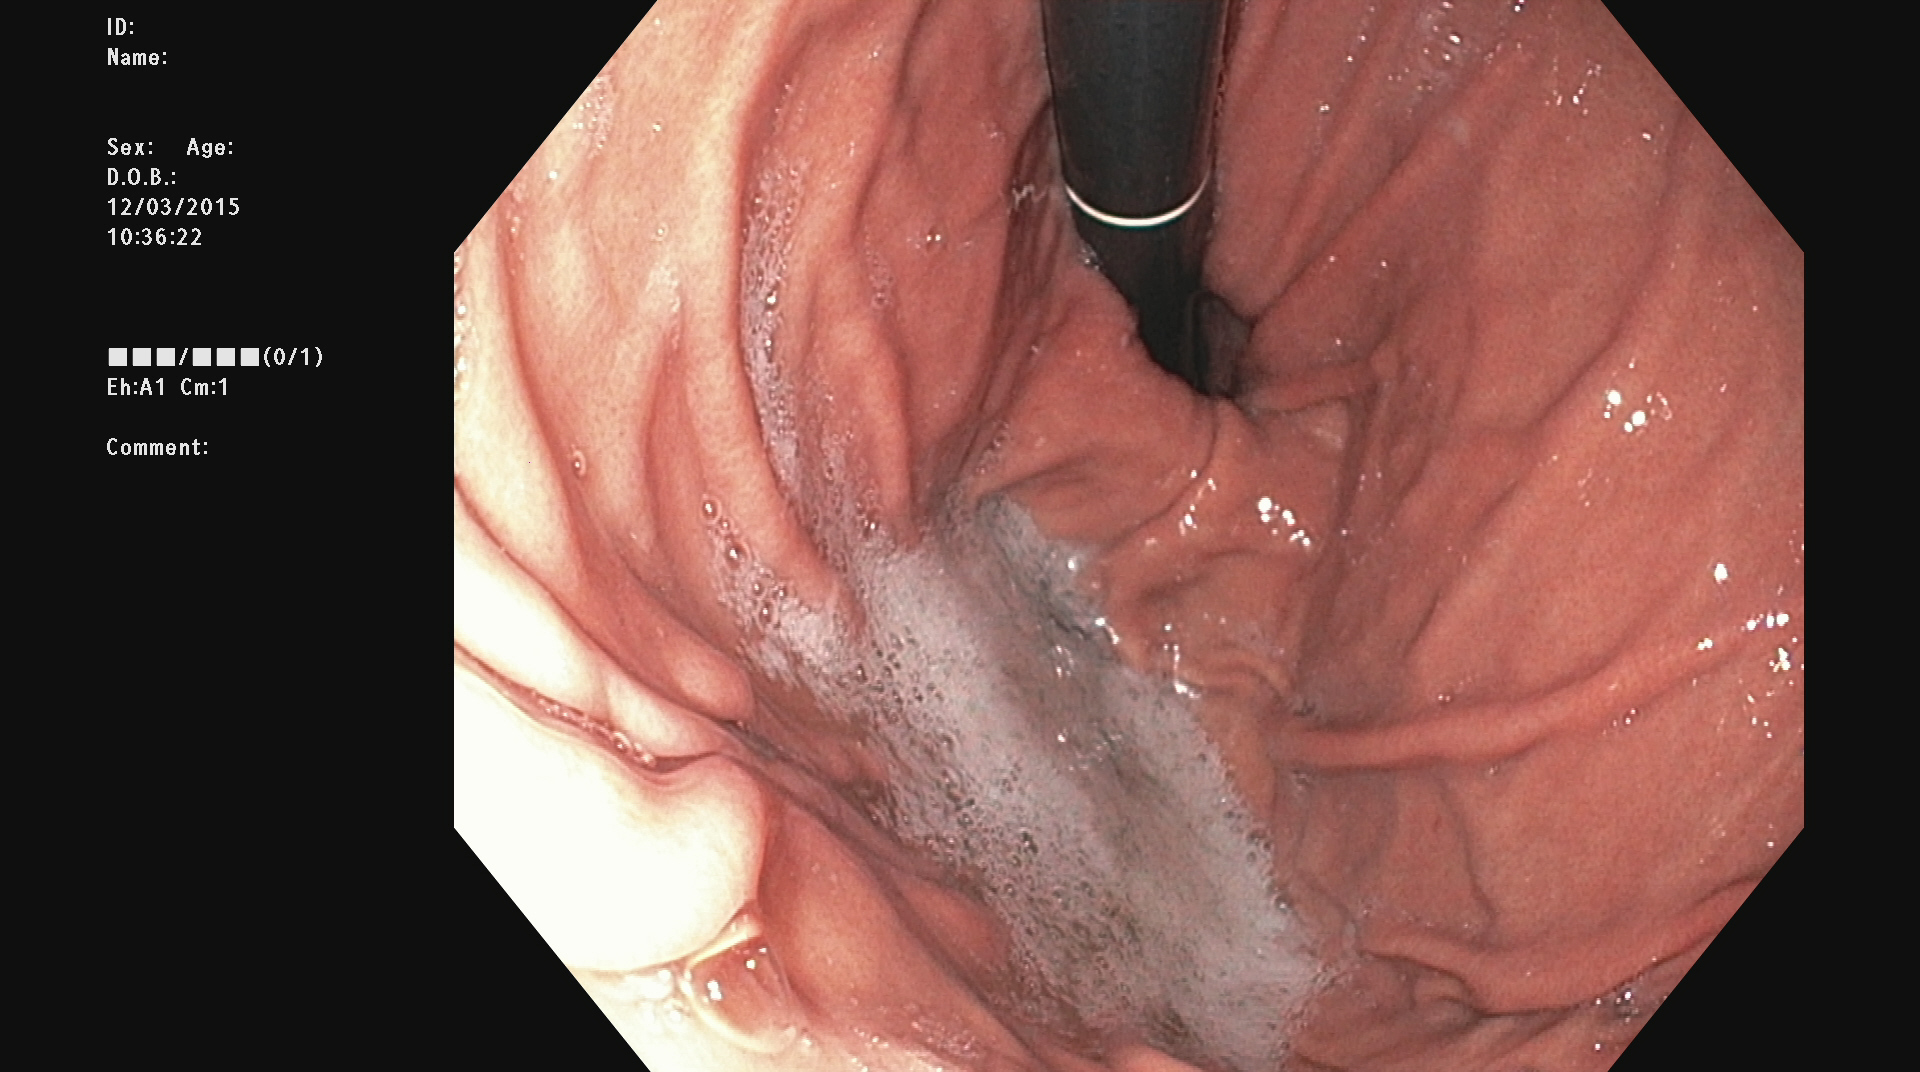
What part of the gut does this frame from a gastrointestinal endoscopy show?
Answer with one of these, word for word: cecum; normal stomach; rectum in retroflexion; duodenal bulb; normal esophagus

normal stomach